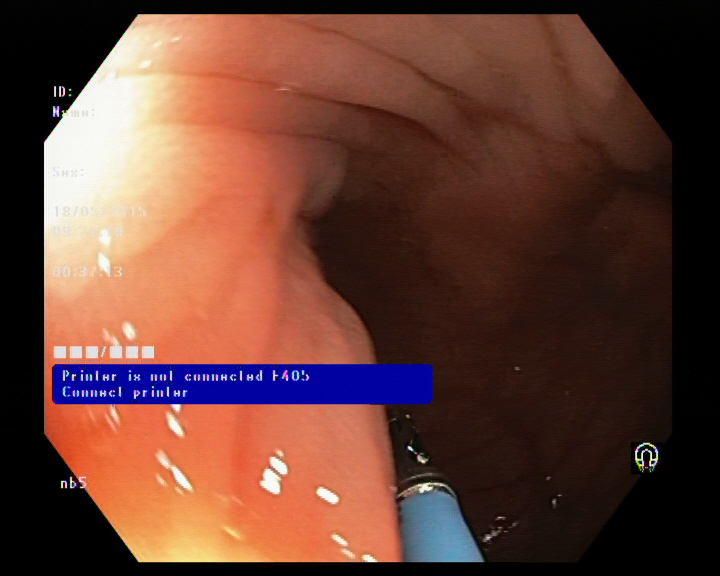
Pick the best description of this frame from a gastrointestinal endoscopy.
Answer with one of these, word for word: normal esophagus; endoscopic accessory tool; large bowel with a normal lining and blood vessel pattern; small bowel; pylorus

endoscopic accessory tool